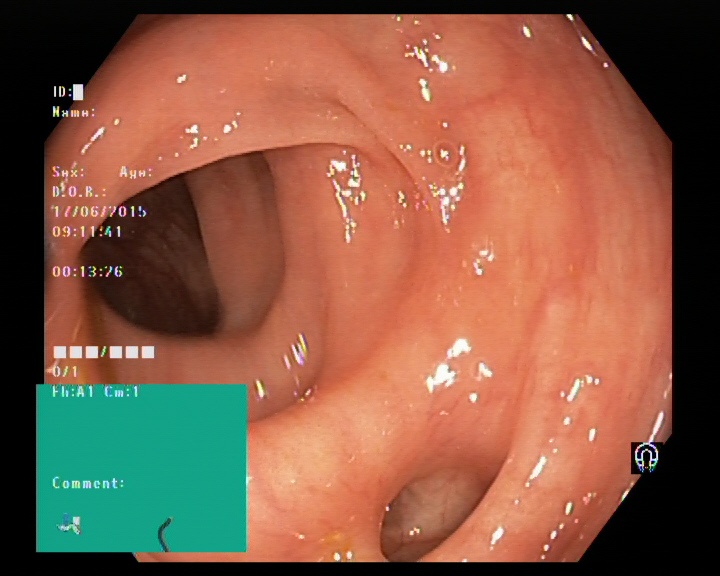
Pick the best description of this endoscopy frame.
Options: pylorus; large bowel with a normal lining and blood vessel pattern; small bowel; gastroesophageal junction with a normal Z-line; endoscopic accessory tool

large bowel with a normal lining and blood vessel pattern